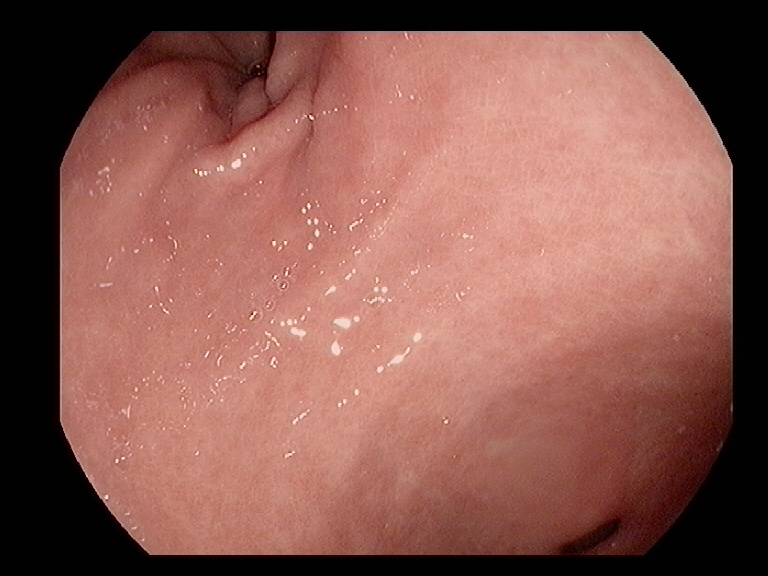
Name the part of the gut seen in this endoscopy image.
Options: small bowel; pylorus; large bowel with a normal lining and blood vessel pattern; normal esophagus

pylorus